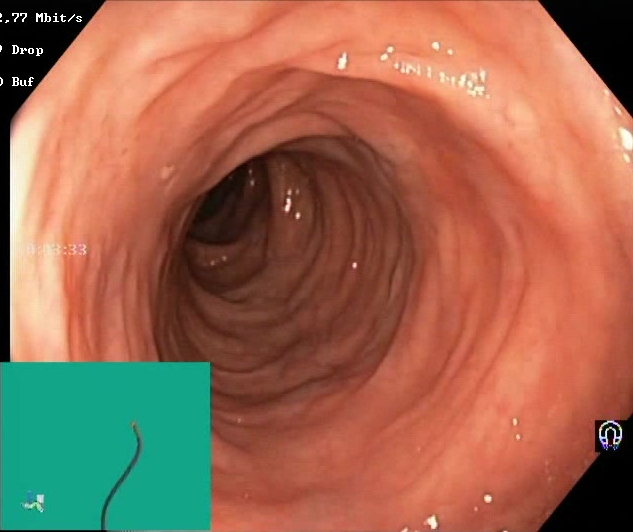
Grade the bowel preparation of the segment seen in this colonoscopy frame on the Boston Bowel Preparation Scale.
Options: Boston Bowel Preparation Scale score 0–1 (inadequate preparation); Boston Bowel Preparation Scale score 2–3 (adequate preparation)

Boston Bowel Preparation Scale score 2–3 (adequate preparation)